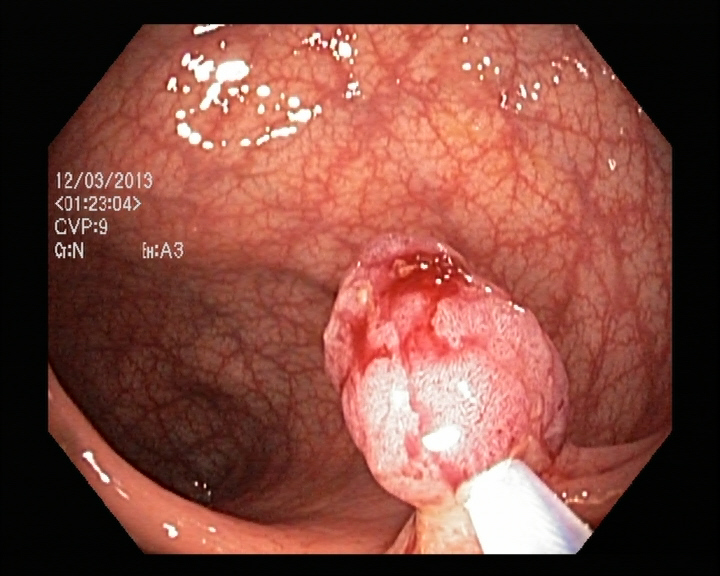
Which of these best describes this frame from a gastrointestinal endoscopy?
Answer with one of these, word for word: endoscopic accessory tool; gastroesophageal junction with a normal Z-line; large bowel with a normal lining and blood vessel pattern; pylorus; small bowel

endoscopic accessory tool